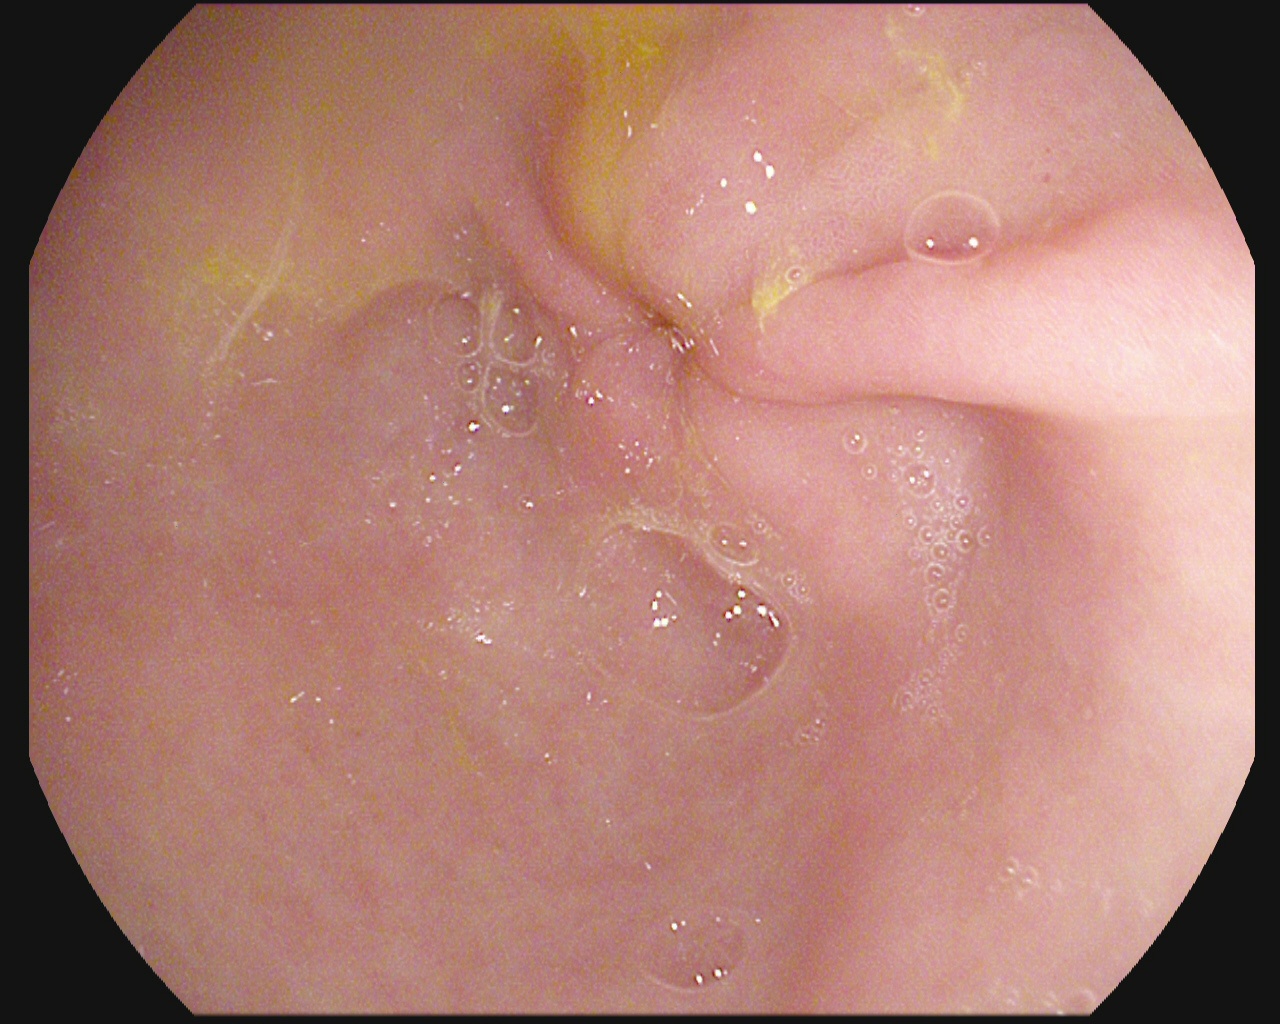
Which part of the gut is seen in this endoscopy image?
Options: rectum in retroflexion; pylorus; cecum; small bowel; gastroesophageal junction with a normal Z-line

pylorus